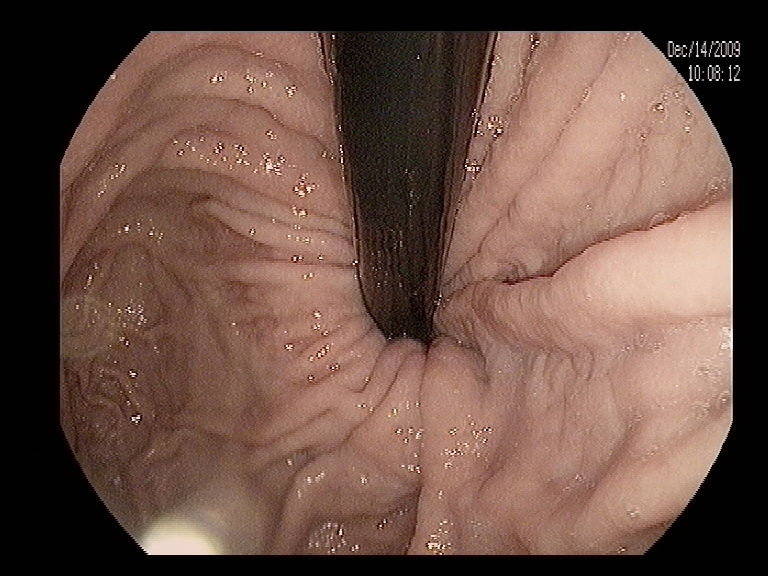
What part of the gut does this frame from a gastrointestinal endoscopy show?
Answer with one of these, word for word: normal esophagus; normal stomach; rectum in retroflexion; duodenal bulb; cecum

normal stomach